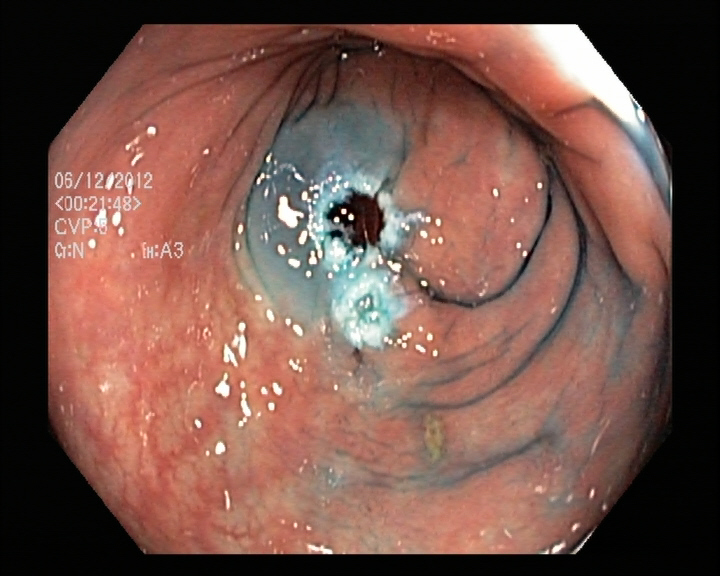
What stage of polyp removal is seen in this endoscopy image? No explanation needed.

dyed resection margin (post-polypectomy)